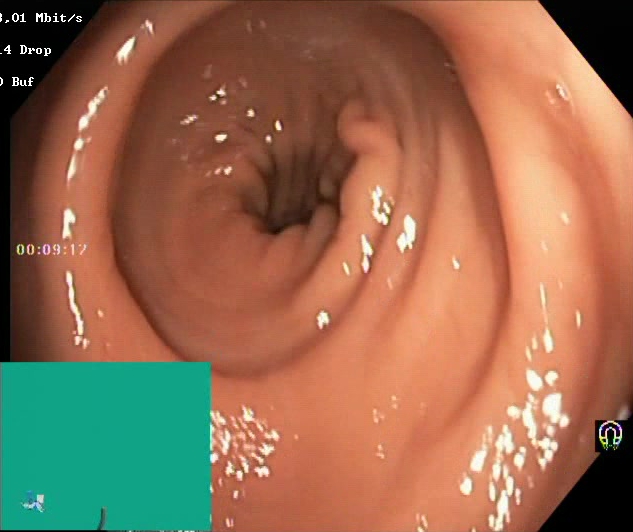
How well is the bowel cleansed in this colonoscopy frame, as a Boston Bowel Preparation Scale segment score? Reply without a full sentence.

Boston Bowel Preparation Scale score 2–3 (adequate preparation)